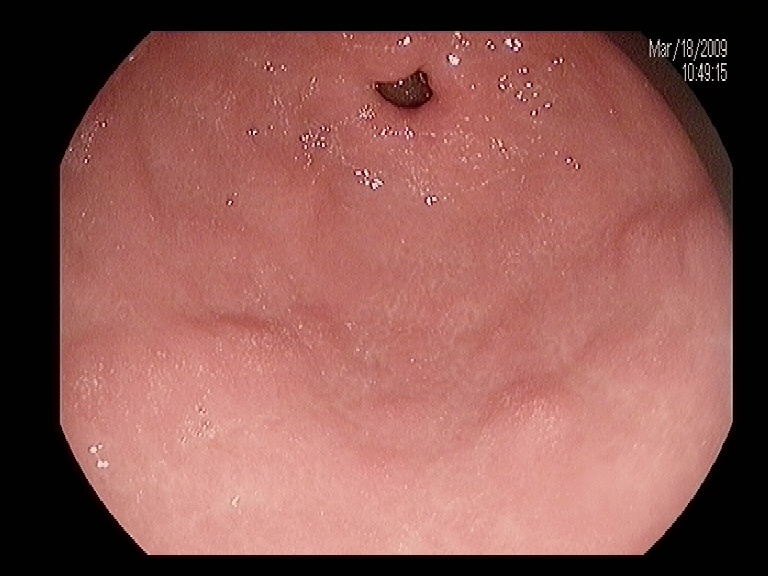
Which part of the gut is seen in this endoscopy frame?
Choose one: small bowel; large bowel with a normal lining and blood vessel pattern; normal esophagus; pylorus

pylorus